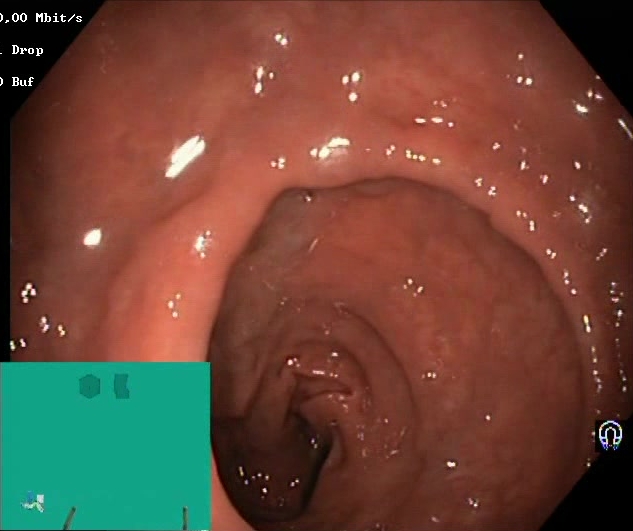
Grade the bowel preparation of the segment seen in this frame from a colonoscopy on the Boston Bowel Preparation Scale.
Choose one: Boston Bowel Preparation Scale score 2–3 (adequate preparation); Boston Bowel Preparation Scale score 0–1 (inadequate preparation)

Boston Bowel Preparation Scale score 2–3 (adequate preparation)